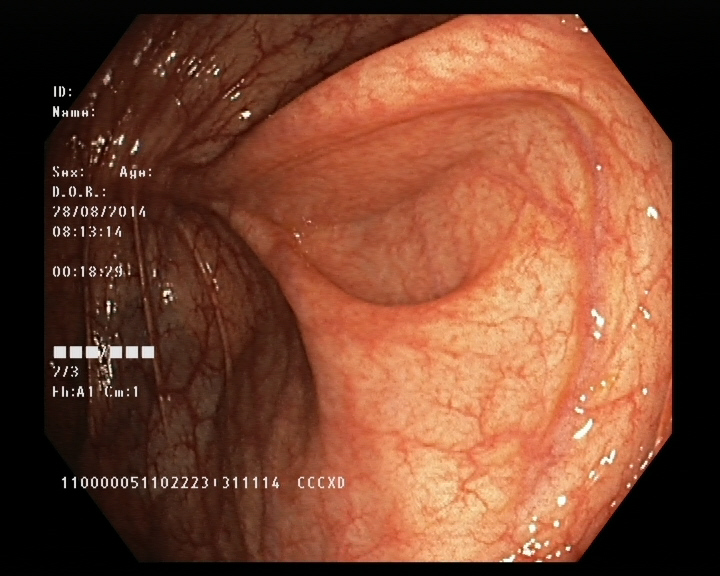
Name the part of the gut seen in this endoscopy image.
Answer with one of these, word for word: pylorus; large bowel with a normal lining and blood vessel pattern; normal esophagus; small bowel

large bowel with a normal lining and blood vessel pattern